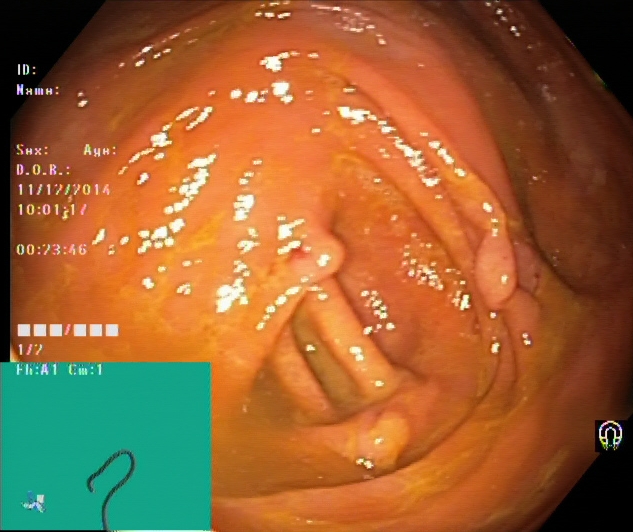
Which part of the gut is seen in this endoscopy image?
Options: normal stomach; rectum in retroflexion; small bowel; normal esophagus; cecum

cecum